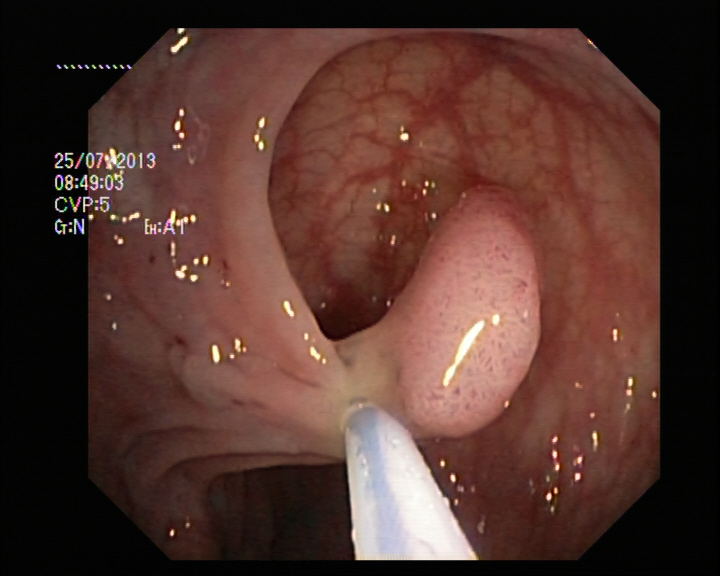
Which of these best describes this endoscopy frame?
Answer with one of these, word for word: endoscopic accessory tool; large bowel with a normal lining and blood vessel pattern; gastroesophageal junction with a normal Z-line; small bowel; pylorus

endoscopic accessory tool